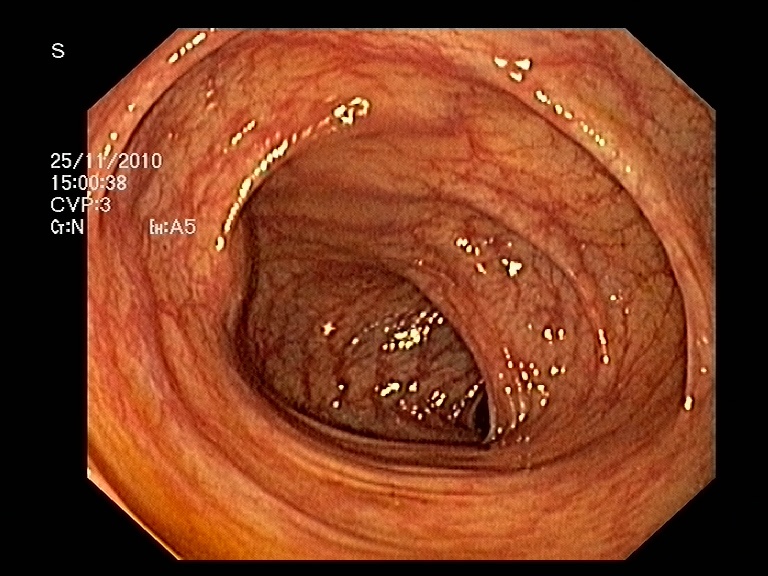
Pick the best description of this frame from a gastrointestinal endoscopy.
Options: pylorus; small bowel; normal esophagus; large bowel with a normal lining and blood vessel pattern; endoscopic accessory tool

large bowel with a normal lining and blood vessel pattern